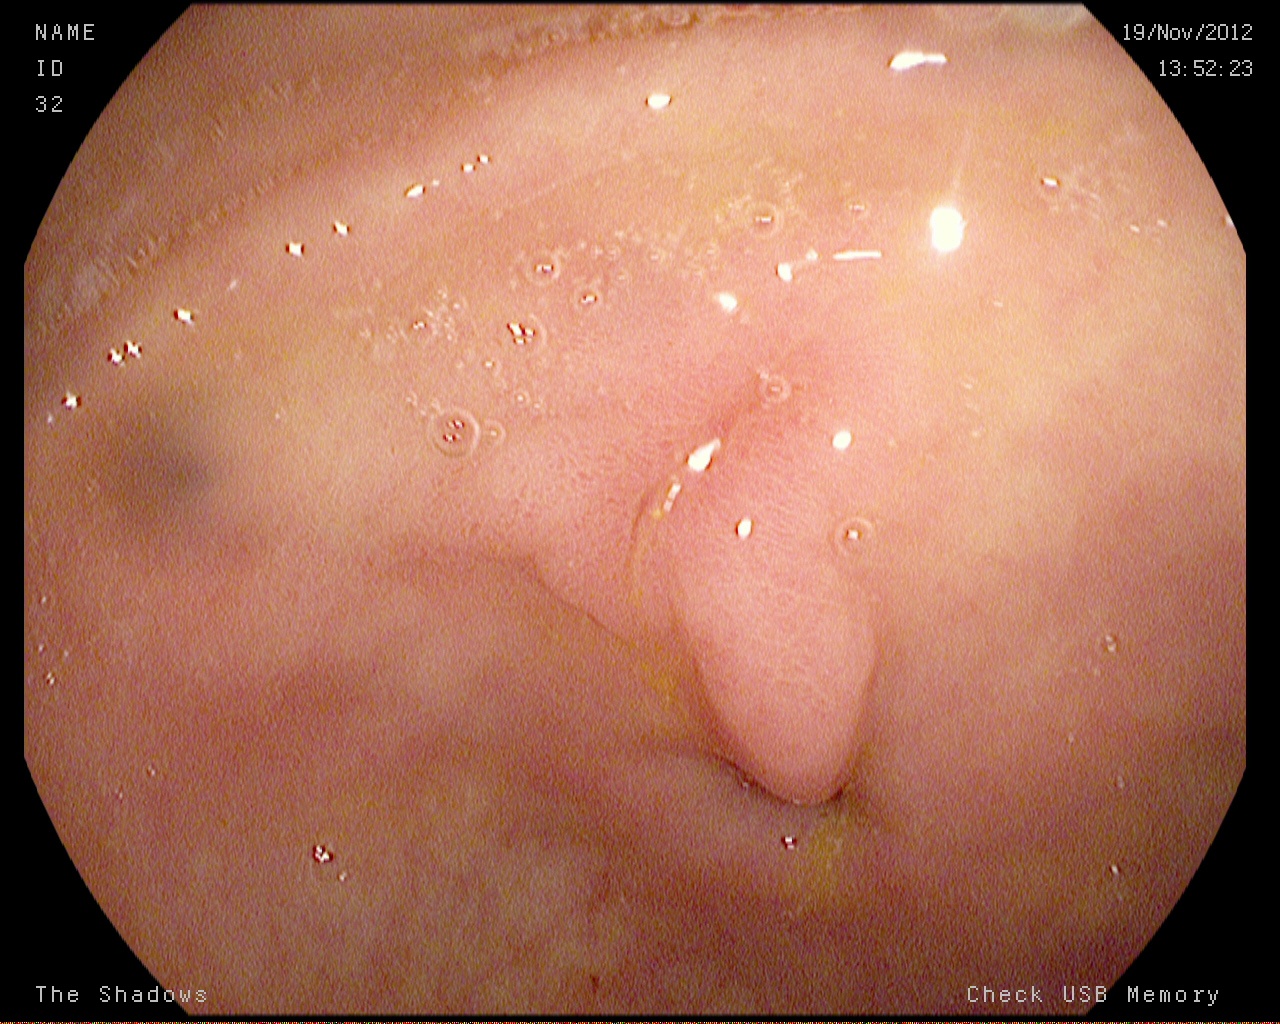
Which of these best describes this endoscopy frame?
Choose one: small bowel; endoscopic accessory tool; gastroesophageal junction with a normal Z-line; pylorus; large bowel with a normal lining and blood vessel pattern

pylorus